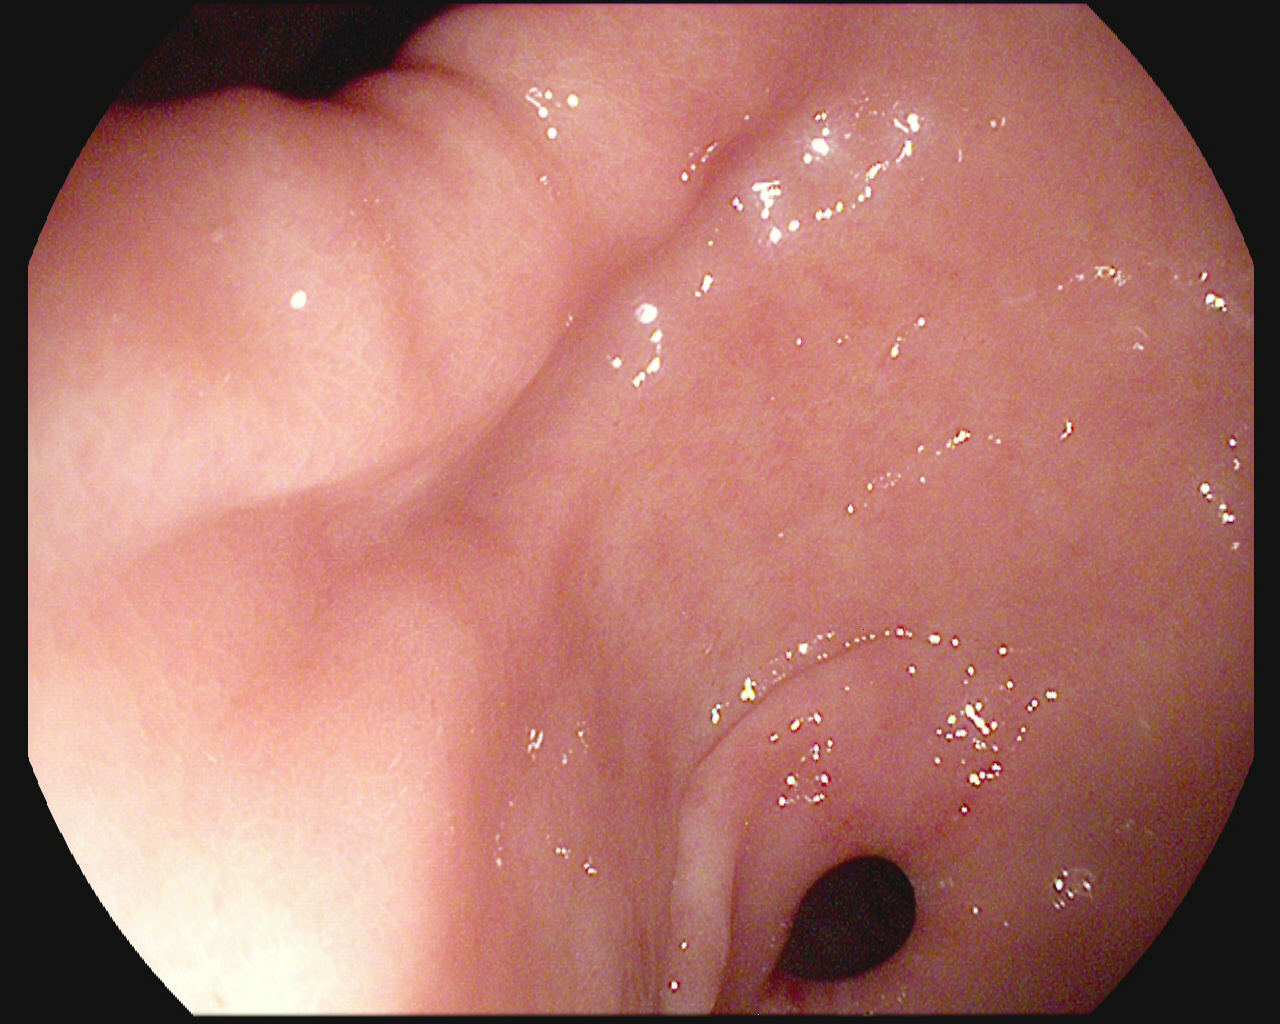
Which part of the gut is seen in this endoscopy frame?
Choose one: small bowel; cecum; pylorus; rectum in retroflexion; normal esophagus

pylorus